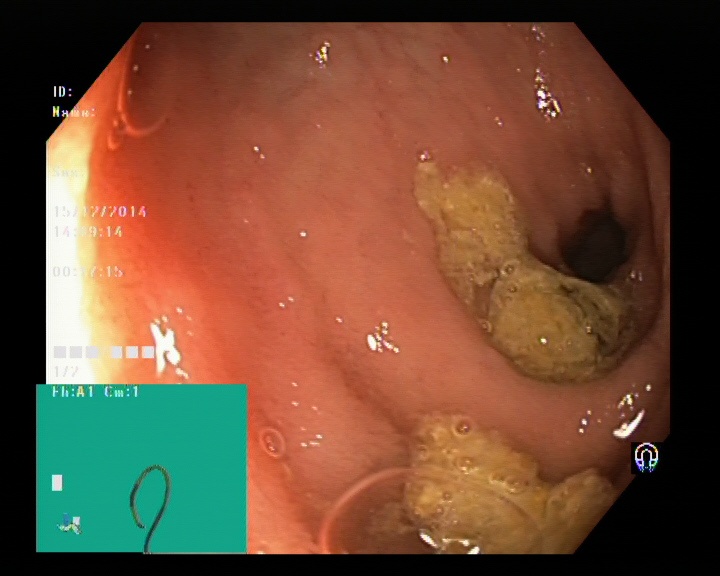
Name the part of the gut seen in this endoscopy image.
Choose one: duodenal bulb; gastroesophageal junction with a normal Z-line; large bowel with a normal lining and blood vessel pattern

large bowel with a normal lining and blood vessel pattern